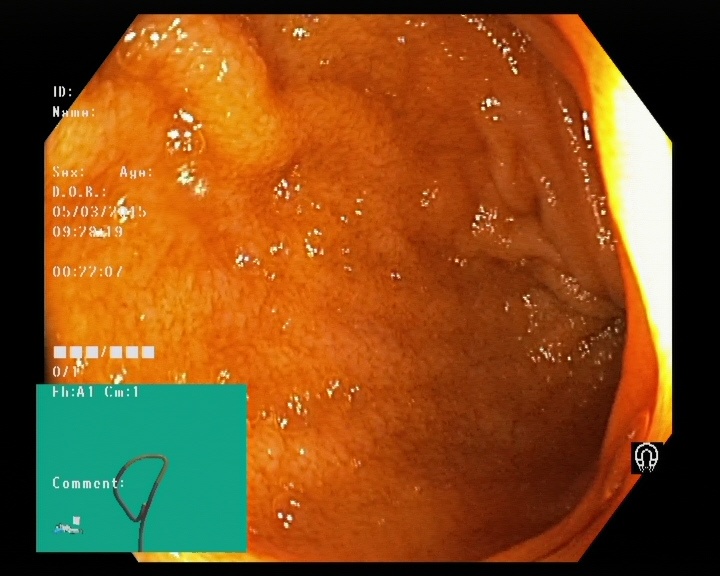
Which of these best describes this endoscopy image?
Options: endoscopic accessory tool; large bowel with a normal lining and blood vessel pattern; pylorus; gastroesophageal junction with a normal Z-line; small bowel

large bowel with a normal lining and blood vessel pattern